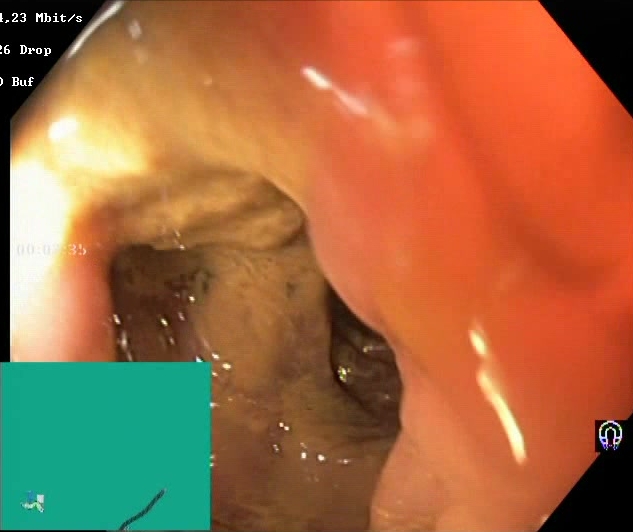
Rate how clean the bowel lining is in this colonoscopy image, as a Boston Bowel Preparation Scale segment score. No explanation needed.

Boston Bowel Preparation Scale score 0–1 (inadequate preparation)